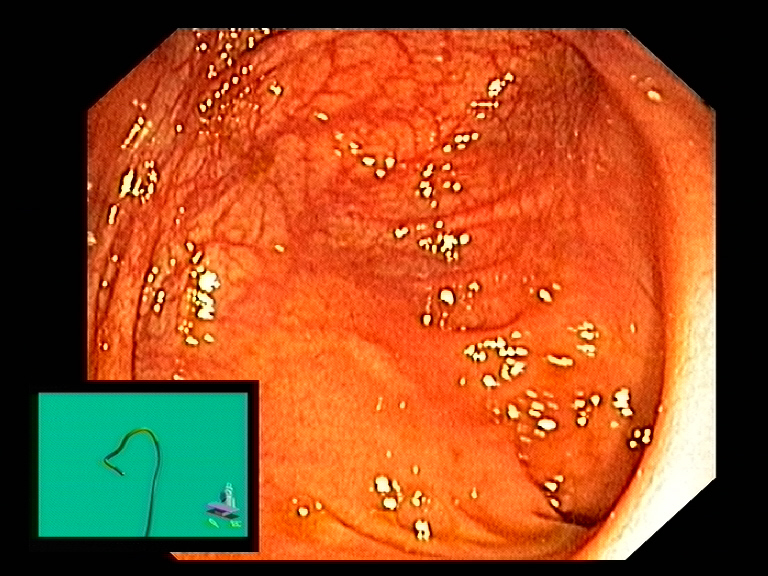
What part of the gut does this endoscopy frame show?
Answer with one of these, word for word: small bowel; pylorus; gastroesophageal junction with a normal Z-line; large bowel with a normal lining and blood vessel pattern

large bowel with a normal lining and blood vessel pattern